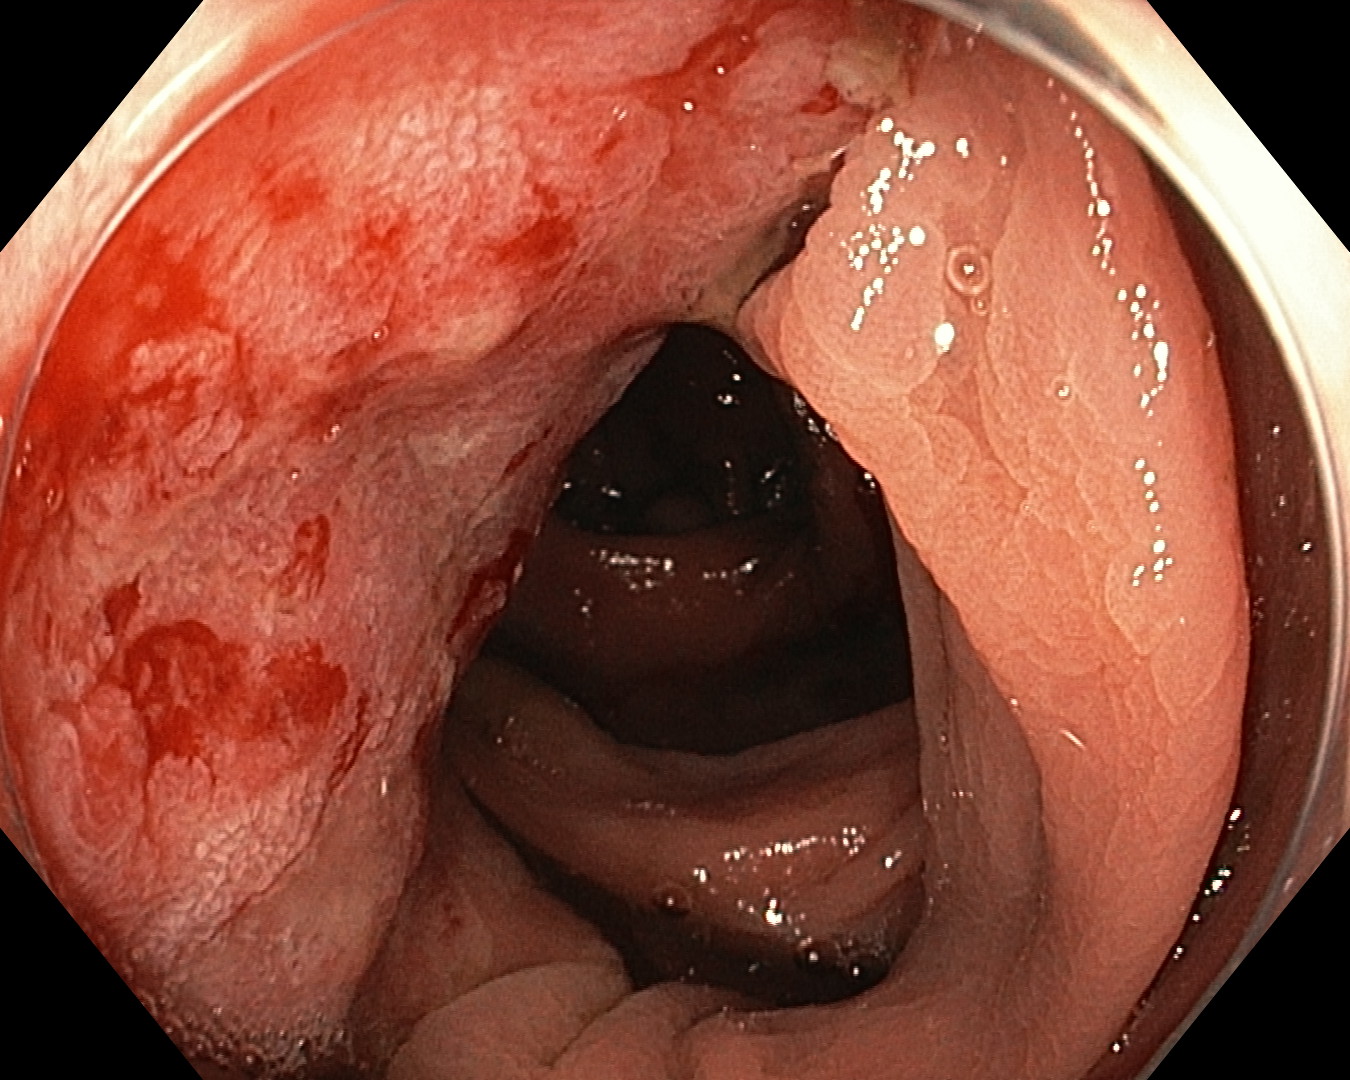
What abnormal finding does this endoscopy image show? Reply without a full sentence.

colorectal cancer